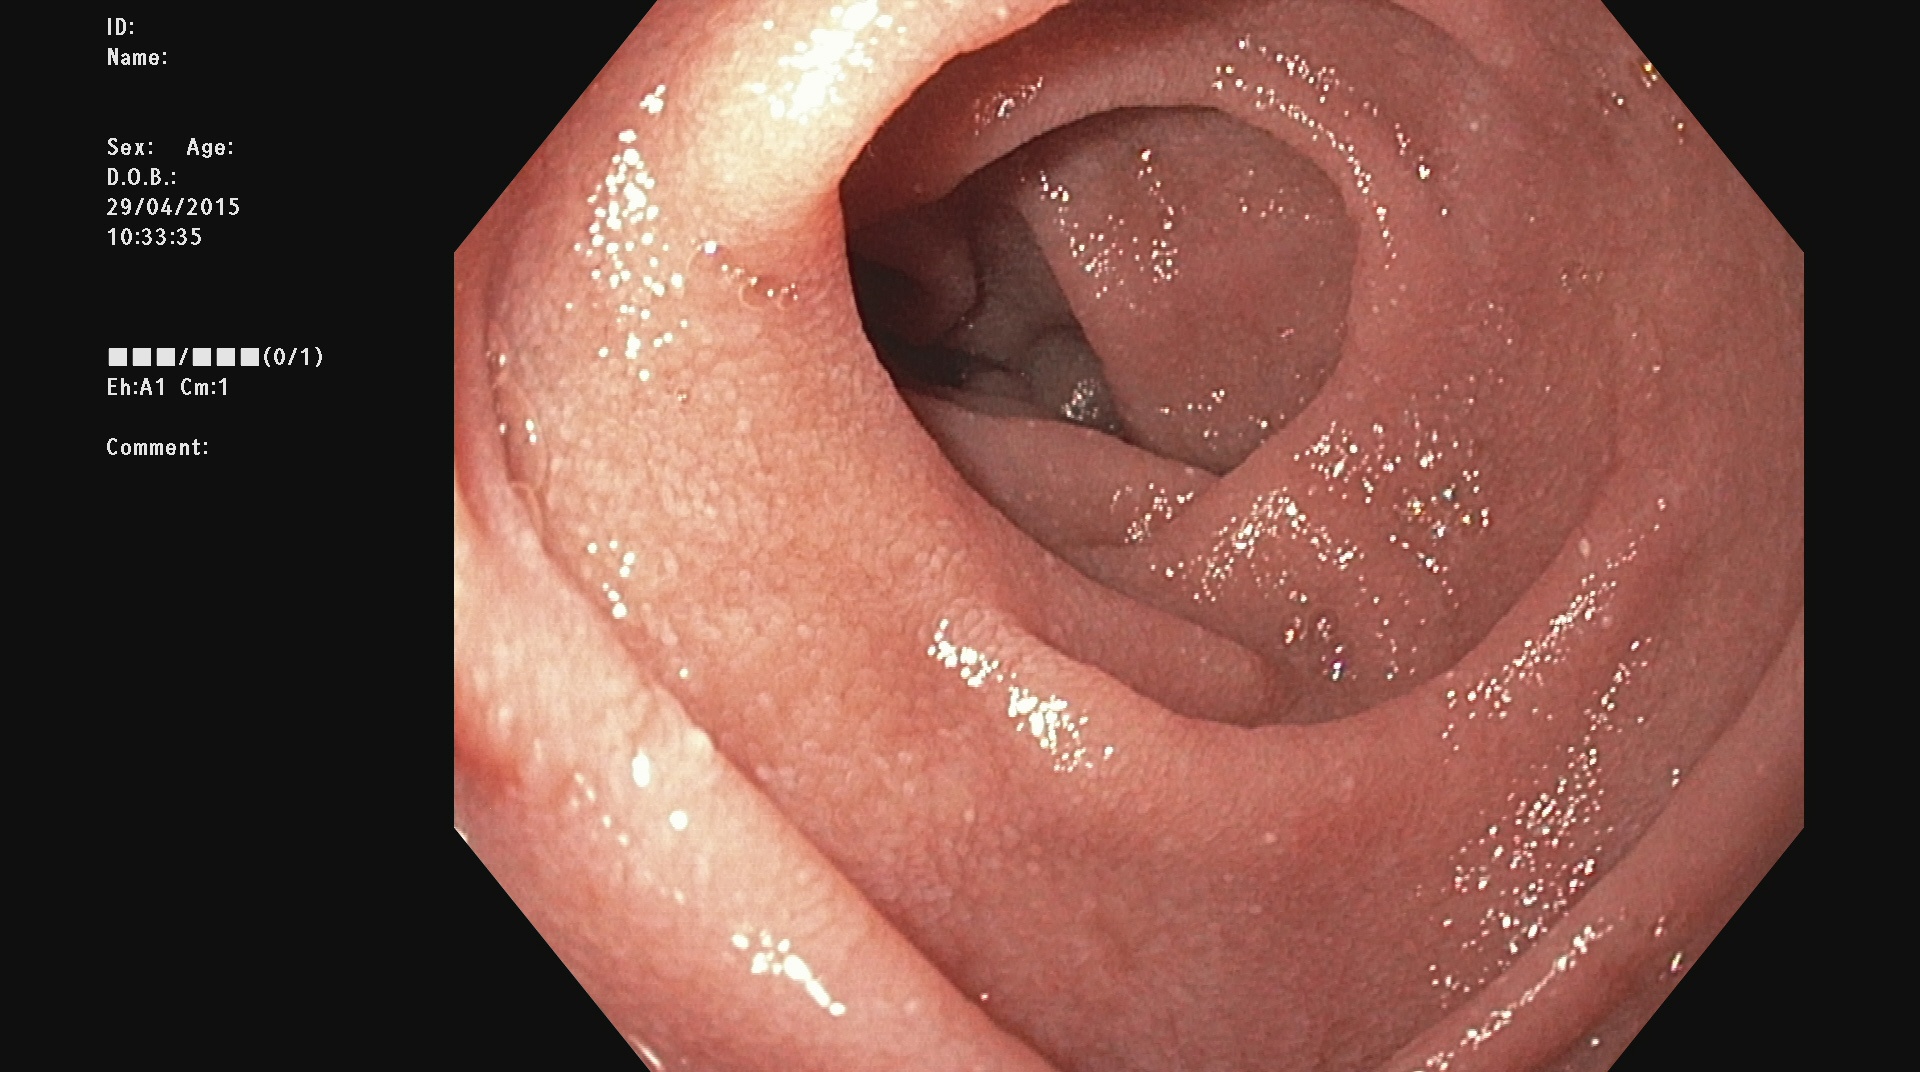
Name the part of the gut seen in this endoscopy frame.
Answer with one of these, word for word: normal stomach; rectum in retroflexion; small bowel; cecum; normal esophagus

small bowel